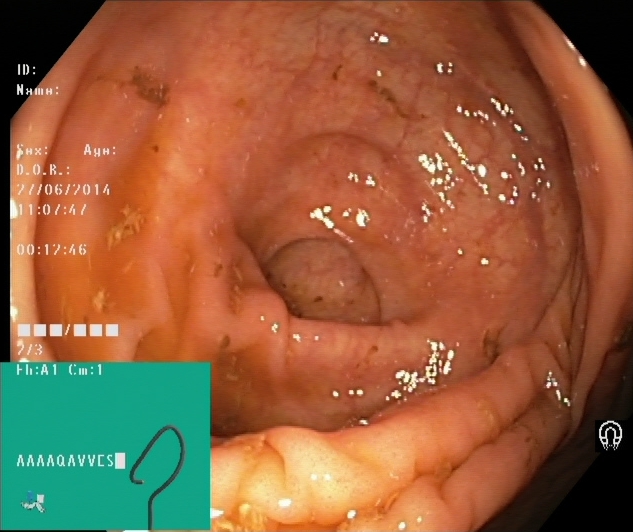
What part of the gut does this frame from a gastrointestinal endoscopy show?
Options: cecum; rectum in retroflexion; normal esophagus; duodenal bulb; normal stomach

cecum